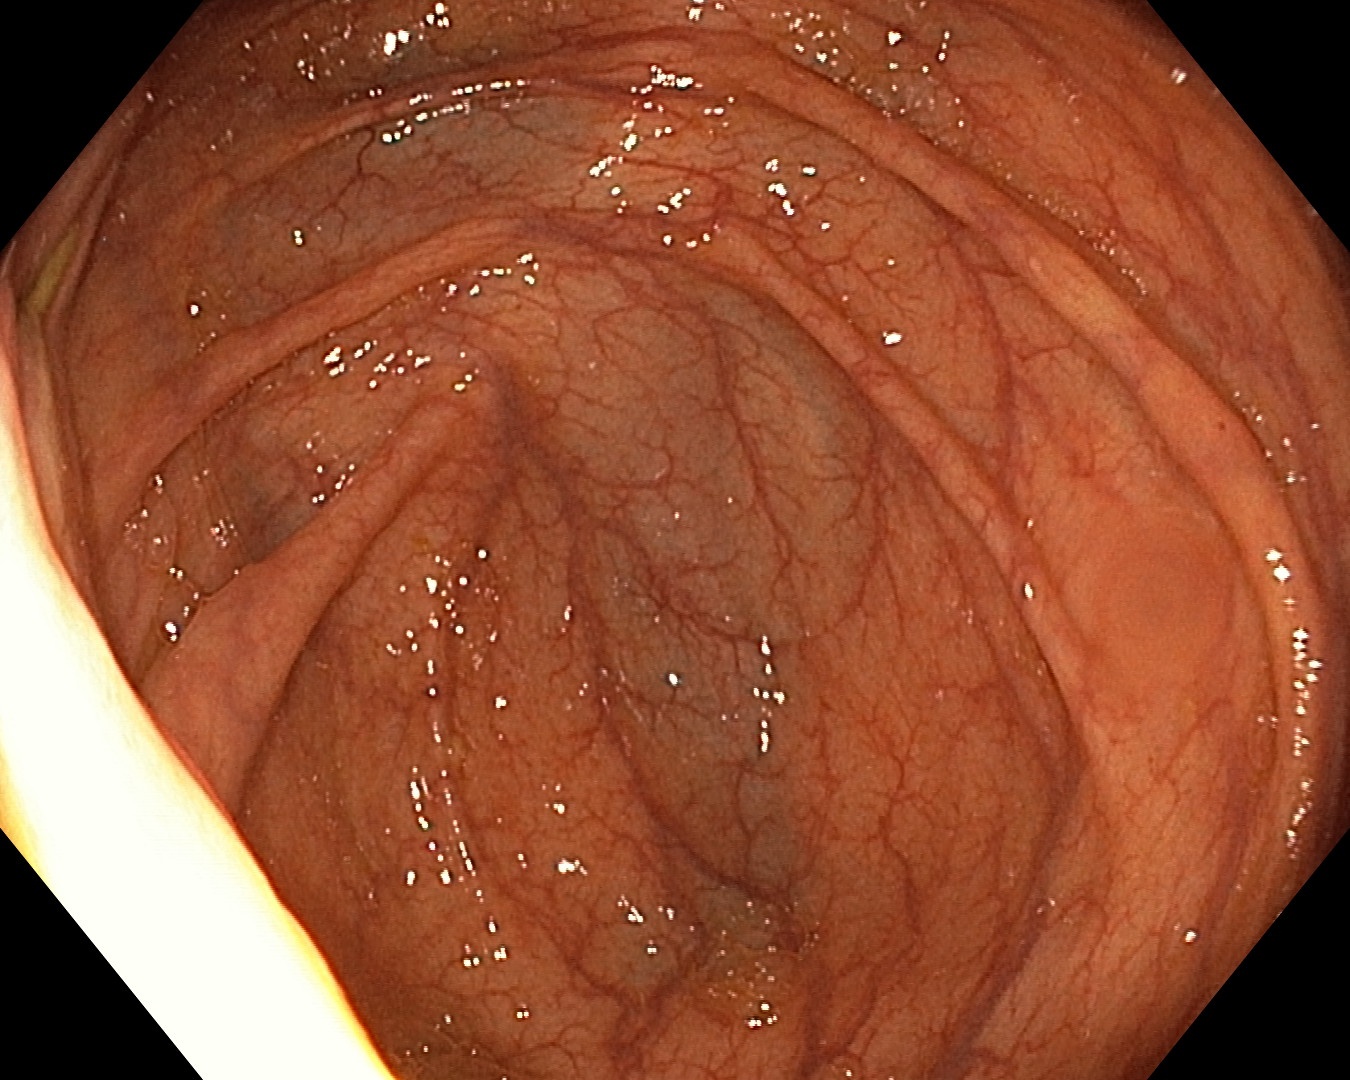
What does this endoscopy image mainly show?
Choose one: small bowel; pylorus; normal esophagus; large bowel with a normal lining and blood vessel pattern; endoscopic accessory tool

large bowel with a normal lining and blood vessel pattern